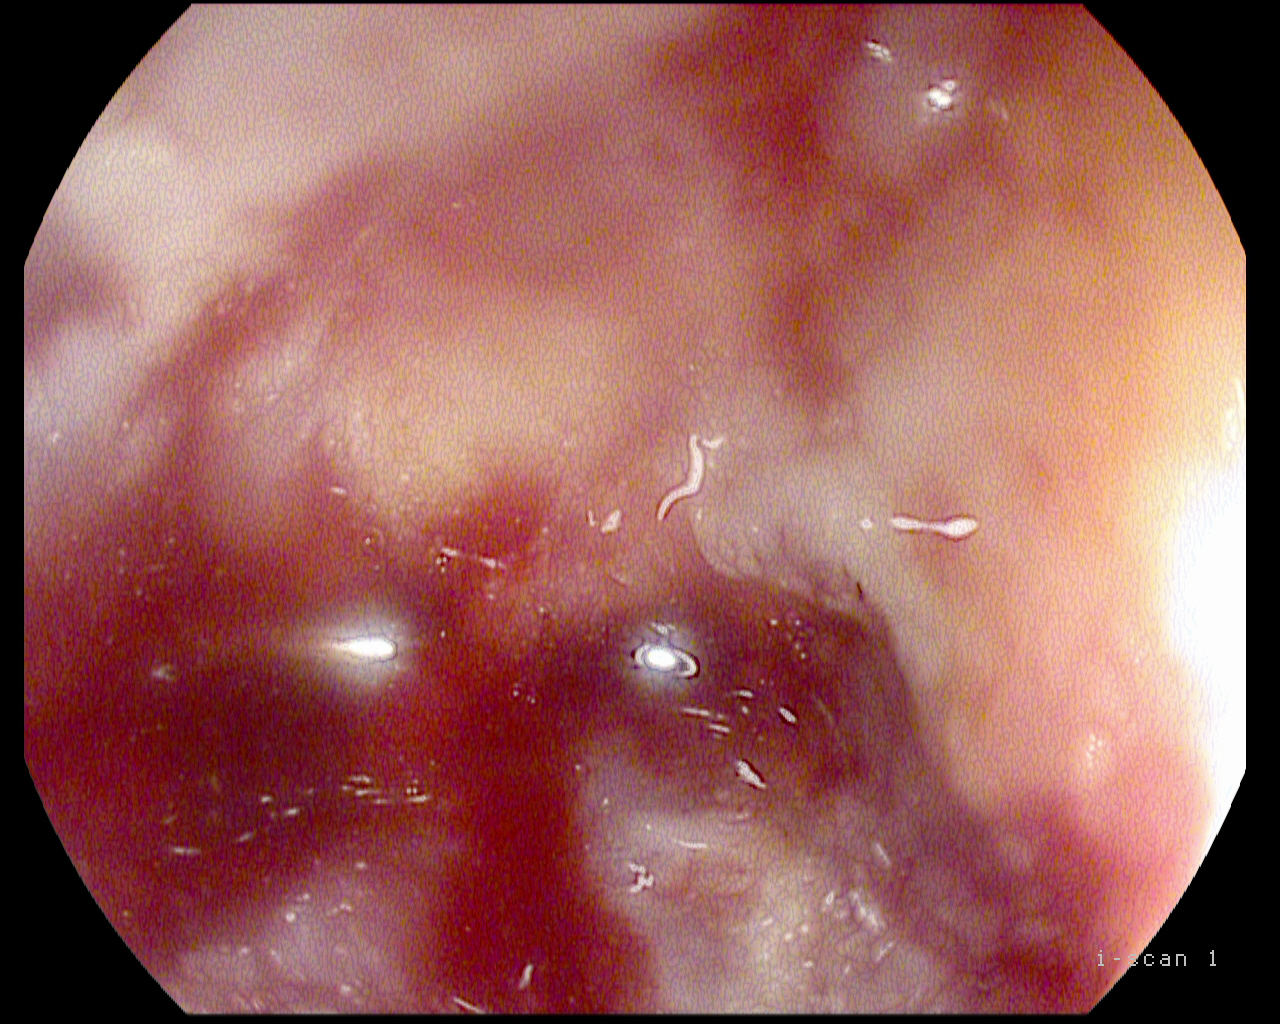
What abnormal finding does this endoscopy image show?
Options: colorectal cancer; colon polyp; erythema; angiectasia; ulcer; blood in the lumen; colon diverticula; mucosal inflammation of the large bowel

blood in the lumen